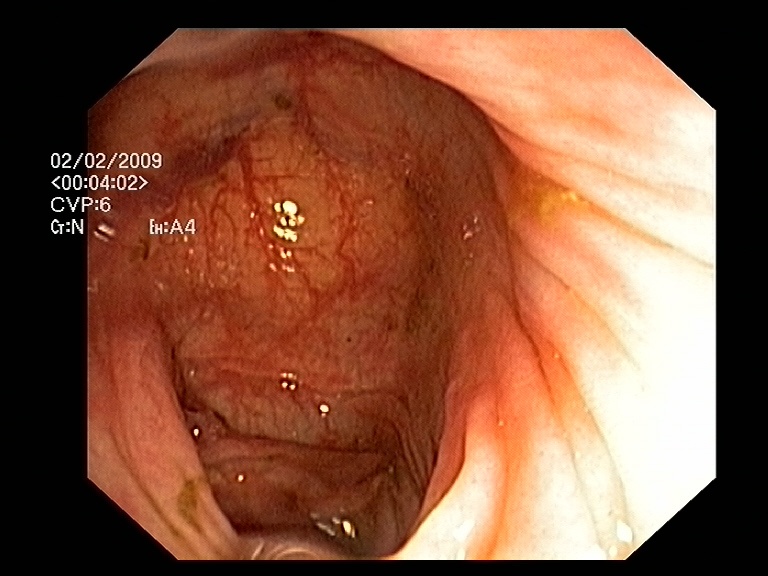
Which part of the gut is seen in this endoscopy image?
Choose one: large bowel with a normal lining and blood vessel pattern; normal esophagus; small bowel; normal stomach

large bowel with a normal lining and blood vessel pattern